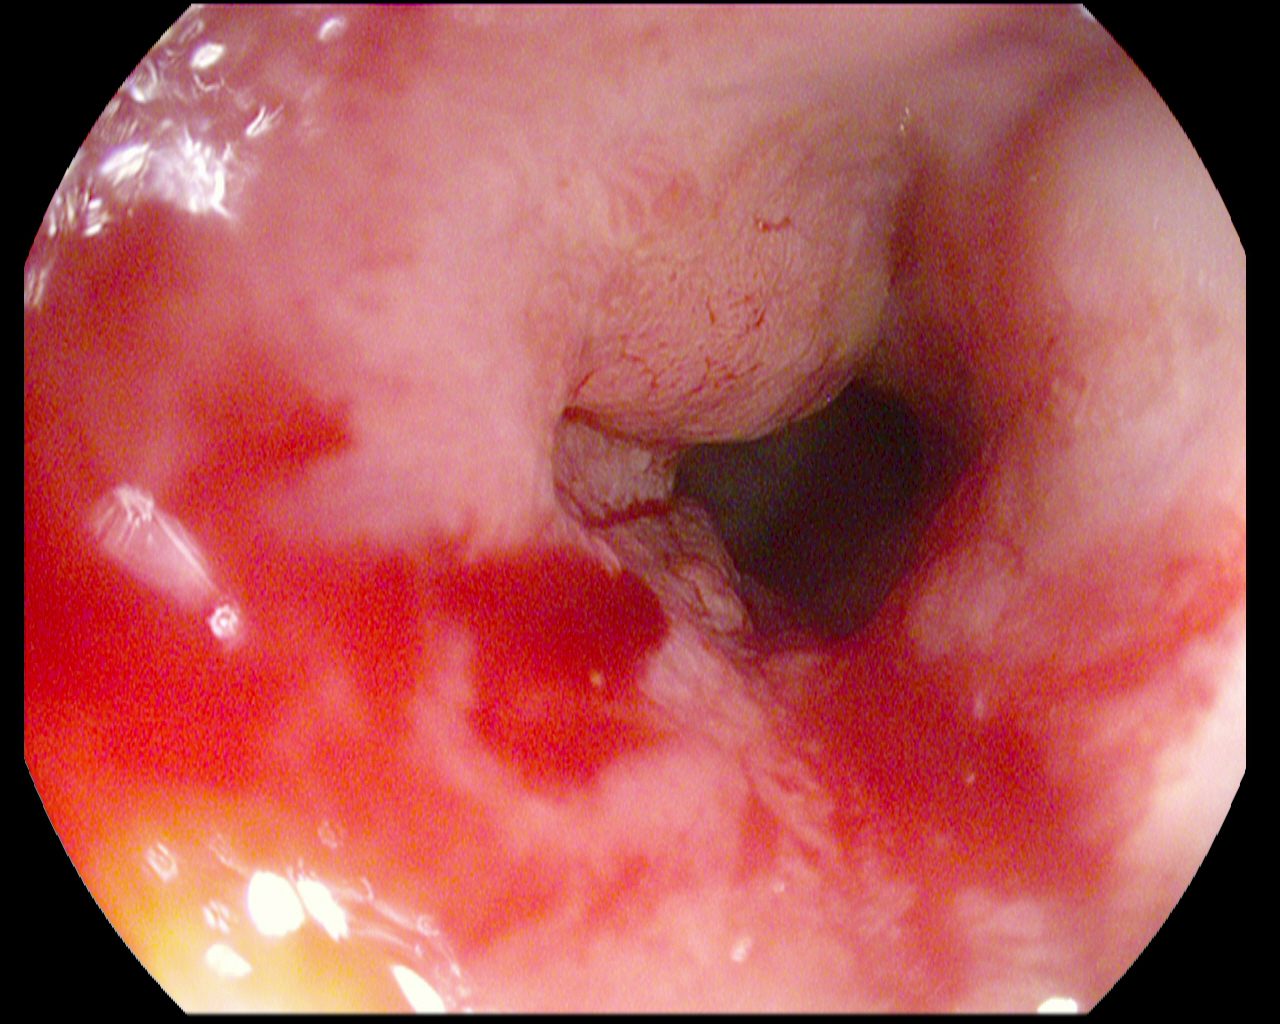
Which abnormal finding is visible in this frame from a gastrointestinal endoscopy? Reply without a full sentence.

blood in the lumen